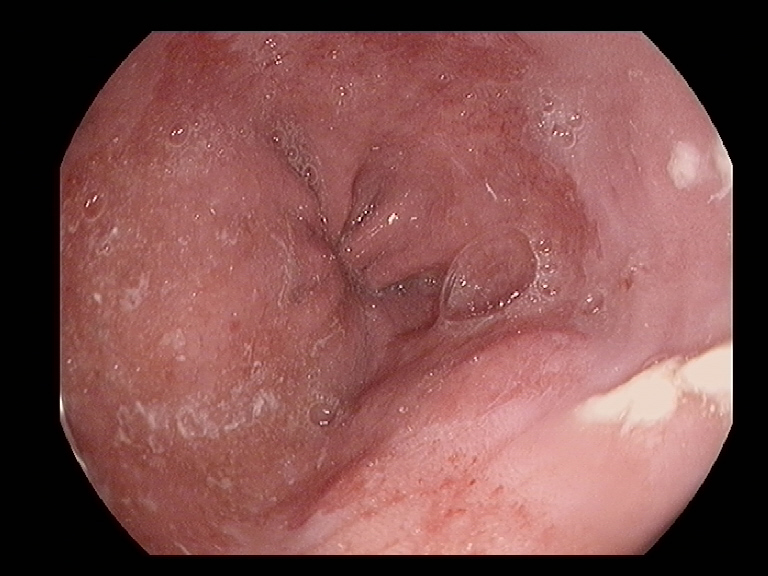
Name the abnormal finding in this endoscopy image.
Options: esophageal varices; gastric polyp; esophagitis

esophagitis